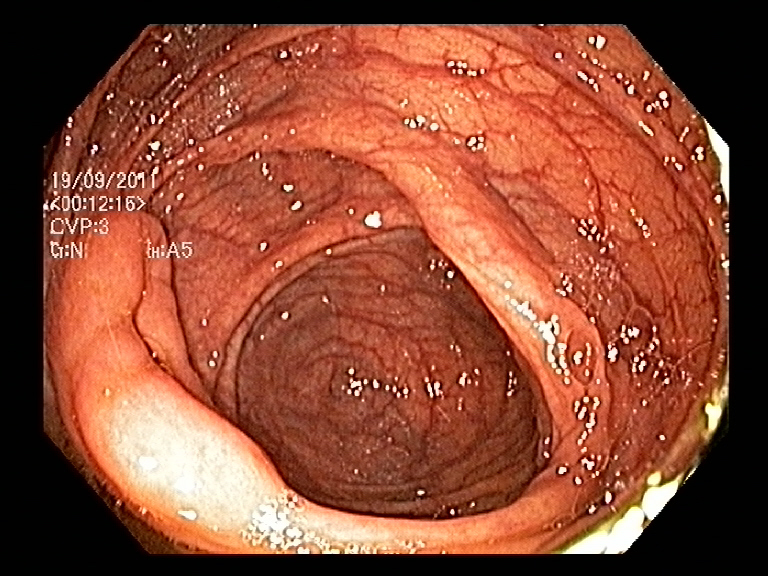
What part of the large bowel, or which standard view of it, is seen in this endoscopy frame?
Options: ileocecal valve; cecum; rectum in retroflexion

ileocecal valve